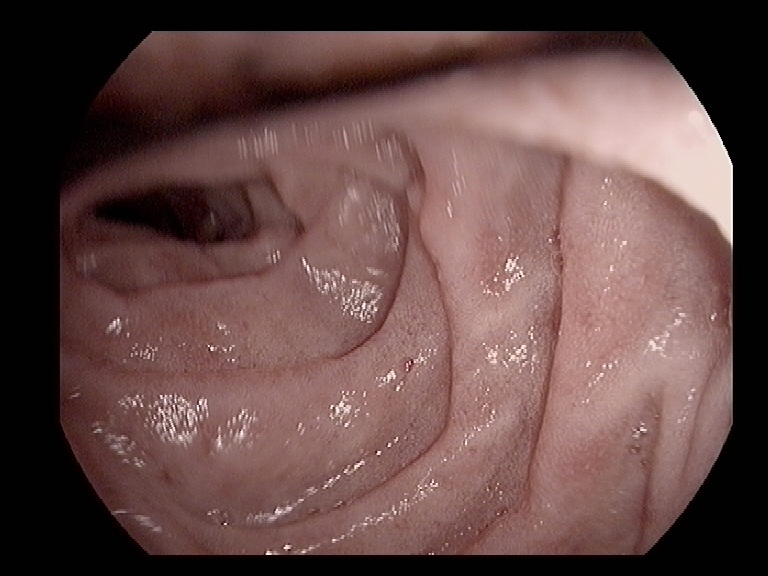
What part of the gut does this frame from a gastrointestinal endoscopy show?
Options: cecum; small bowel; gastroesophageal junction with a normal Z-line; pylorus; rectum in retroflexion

small bowel